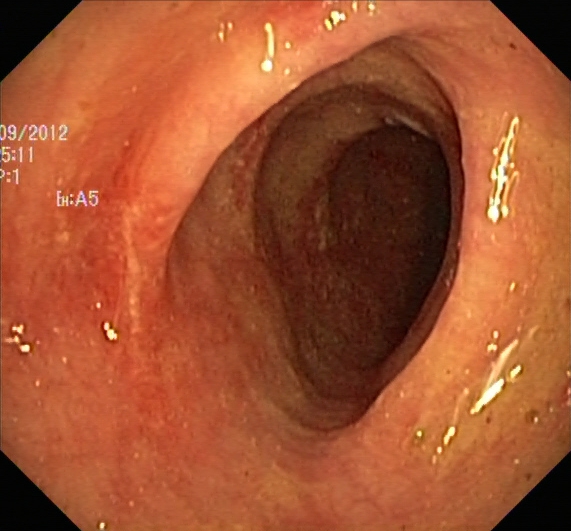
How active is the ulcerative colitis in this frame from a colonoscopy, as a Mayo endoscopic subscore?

ulcerative colitis, Mayo endoscopic subscore 1–2